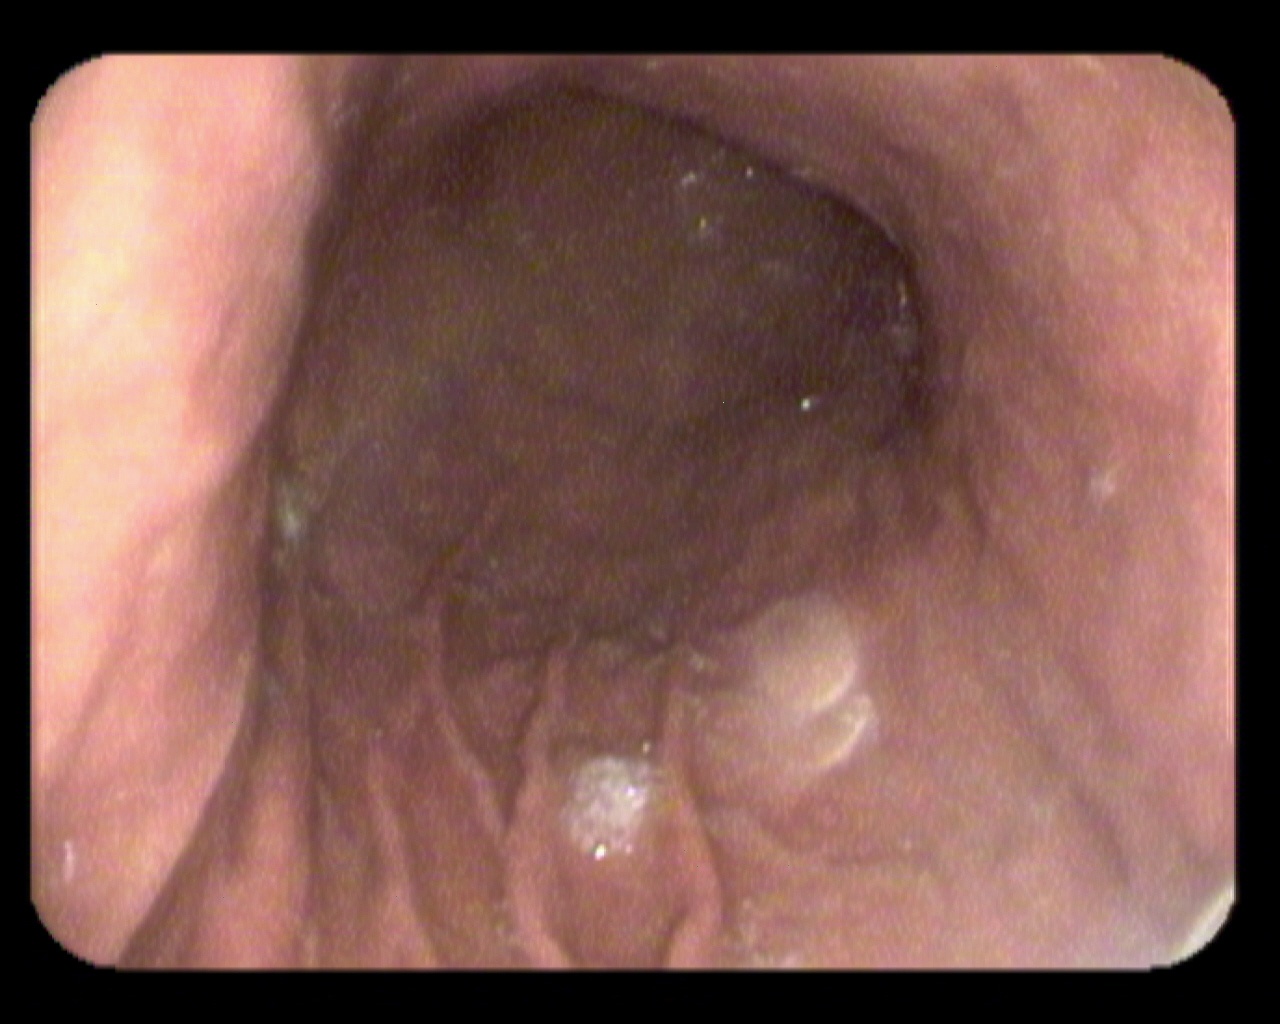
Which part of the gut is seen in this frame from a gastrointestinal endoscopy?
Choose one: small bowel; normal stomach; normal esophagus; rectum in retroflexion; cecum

normal stomach